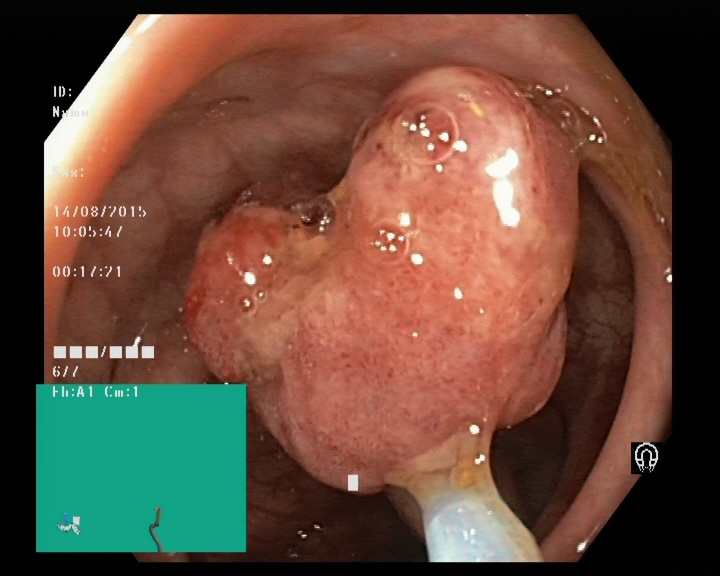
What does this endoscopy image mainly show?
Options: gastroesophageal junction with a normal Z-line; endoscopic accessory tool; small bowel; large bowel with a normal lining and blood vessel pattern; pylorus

endoscopic accessory tool